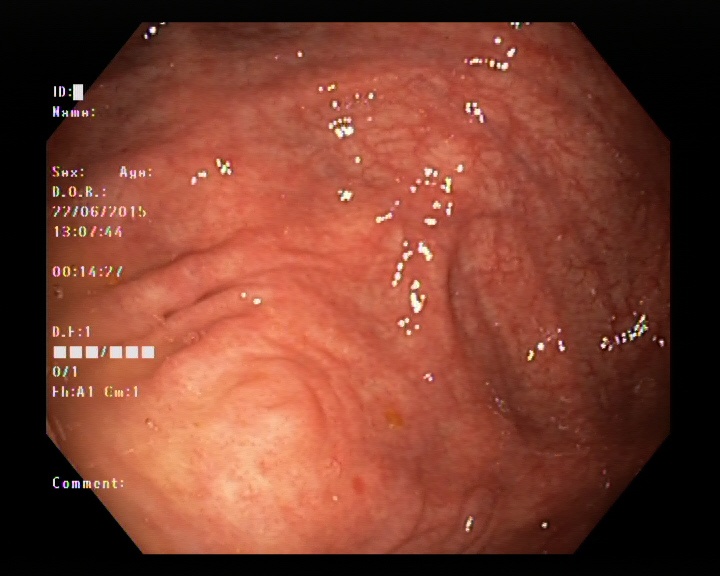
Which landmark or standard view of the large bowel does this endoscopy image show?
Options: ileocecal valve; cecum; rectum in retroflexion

cecum